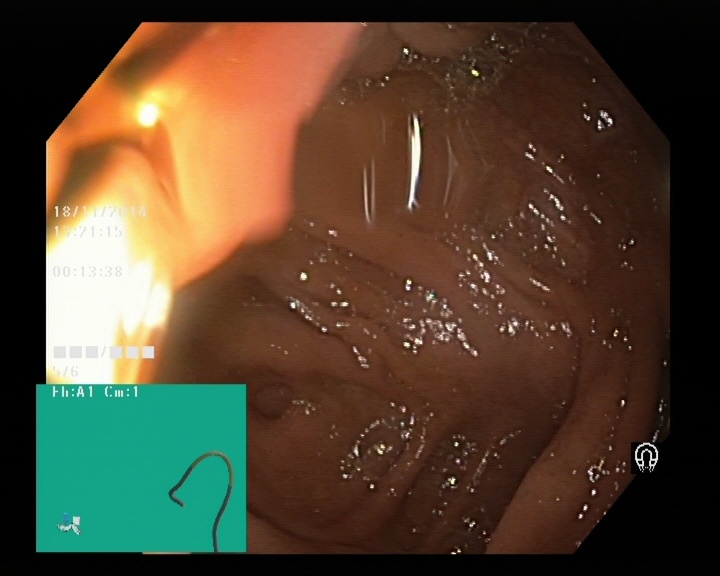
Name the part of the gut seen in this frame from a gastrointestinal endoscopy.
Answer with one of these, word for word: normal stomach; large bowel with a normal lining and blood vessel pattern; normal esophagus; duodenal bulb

large bowel with a normal lining and blood vessel pattern